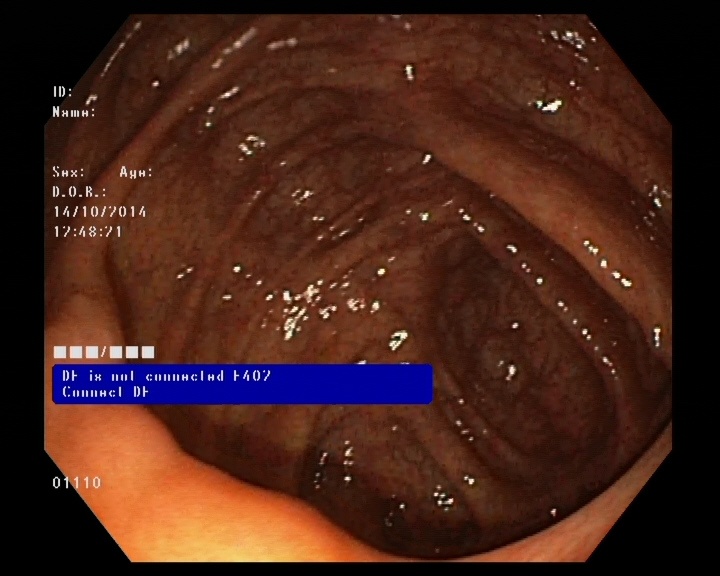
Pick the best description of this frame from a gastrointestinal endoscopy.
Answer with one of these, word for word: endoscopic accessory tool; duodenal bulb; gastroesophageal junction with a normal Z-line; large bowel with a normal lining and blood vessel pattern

large bowel with a normal lining and blood vessel pattern